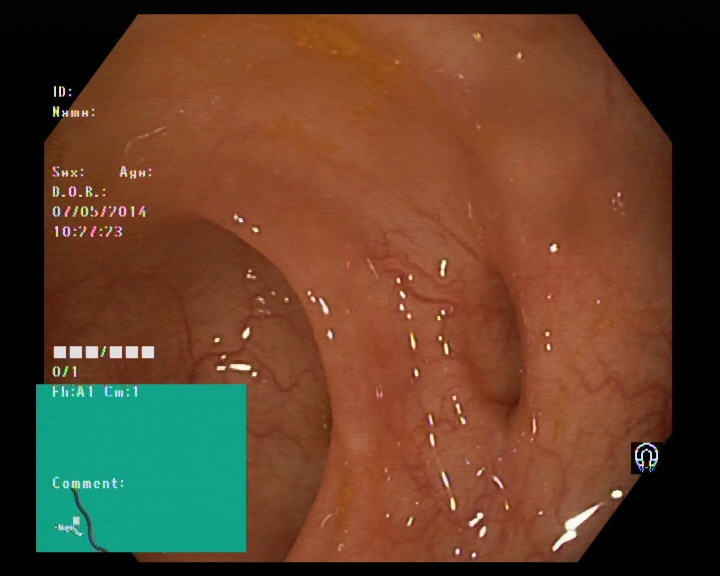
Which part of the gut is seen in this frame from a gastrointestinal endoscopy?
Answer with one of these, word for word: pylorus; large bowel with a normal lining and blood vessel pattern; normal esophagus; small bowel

large bowel with a normal lining and blood vessel pattern